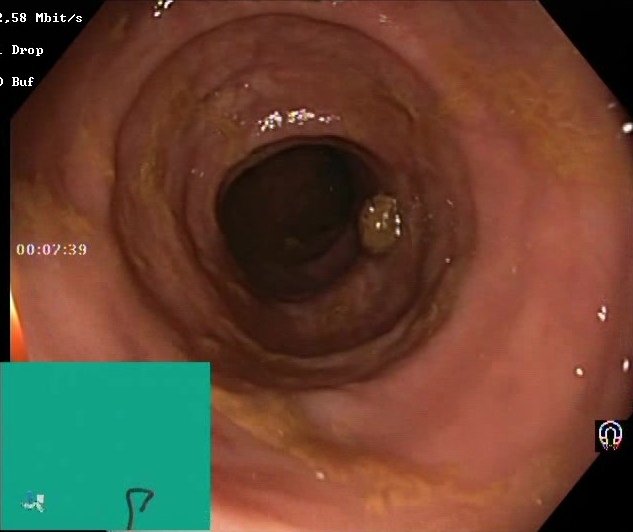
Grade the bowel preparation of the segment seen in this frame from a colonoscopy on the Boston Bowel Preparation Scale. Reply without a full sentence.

Boston Bowel Preparation Scale score 2–3 (adequate preparation)